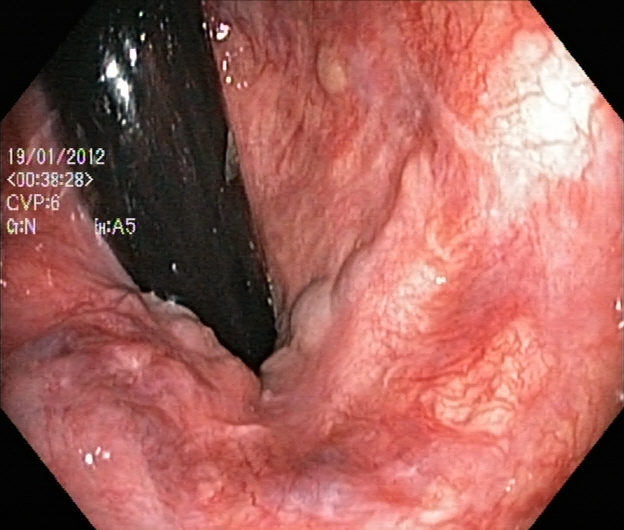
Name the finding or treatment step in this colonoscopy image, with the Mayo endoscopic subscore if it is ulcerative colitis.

hemorrhoids